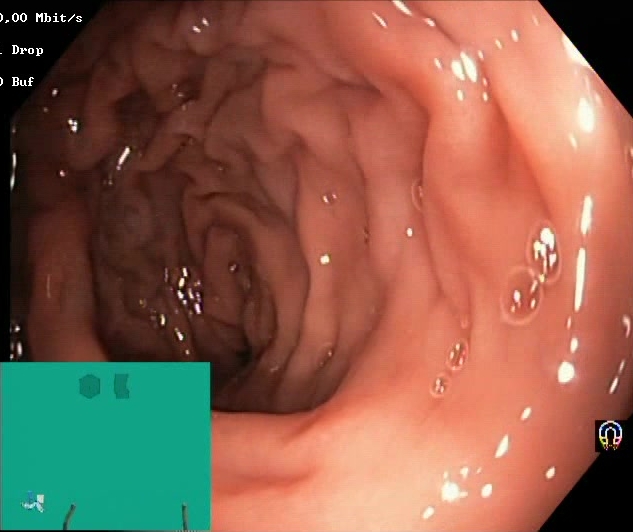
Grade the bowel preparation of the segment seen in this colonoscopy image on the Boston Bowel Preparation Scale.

Boston Bowel Preparation Scale score 2–3 (adequate preparation)